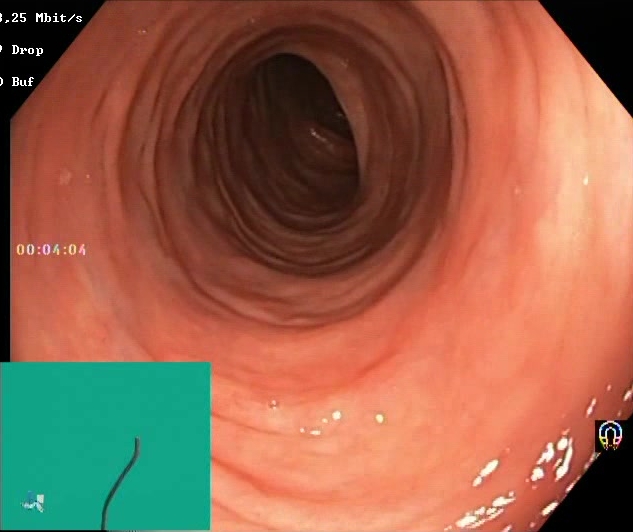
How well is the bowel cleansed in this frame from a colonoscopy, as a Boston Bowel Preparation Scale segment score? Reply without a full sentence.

Boston Bowel Preparation Scale score 2–3 (adequate preparation)